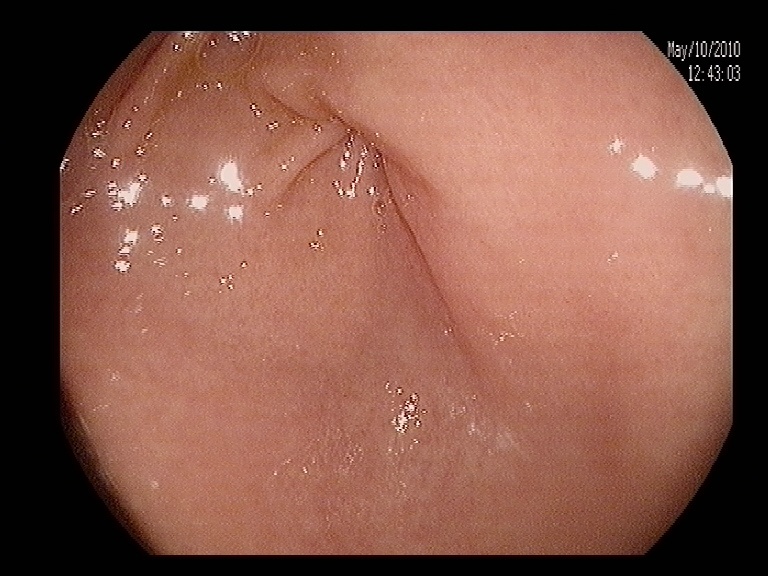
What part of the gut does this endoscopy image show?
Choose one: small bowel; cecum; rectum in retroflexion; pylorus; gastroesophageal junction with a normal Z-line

pylorus